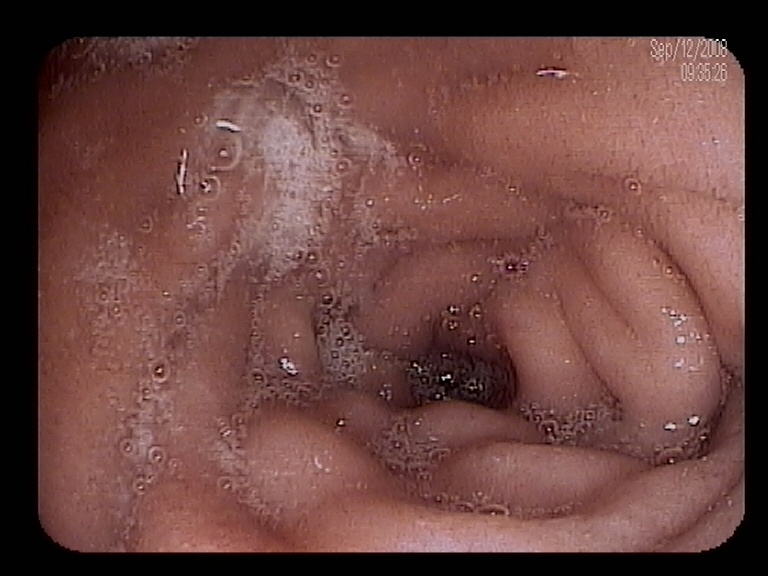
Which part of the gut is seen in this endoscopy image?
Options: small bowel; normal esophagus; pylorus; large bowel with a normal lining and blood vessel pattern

small bowel